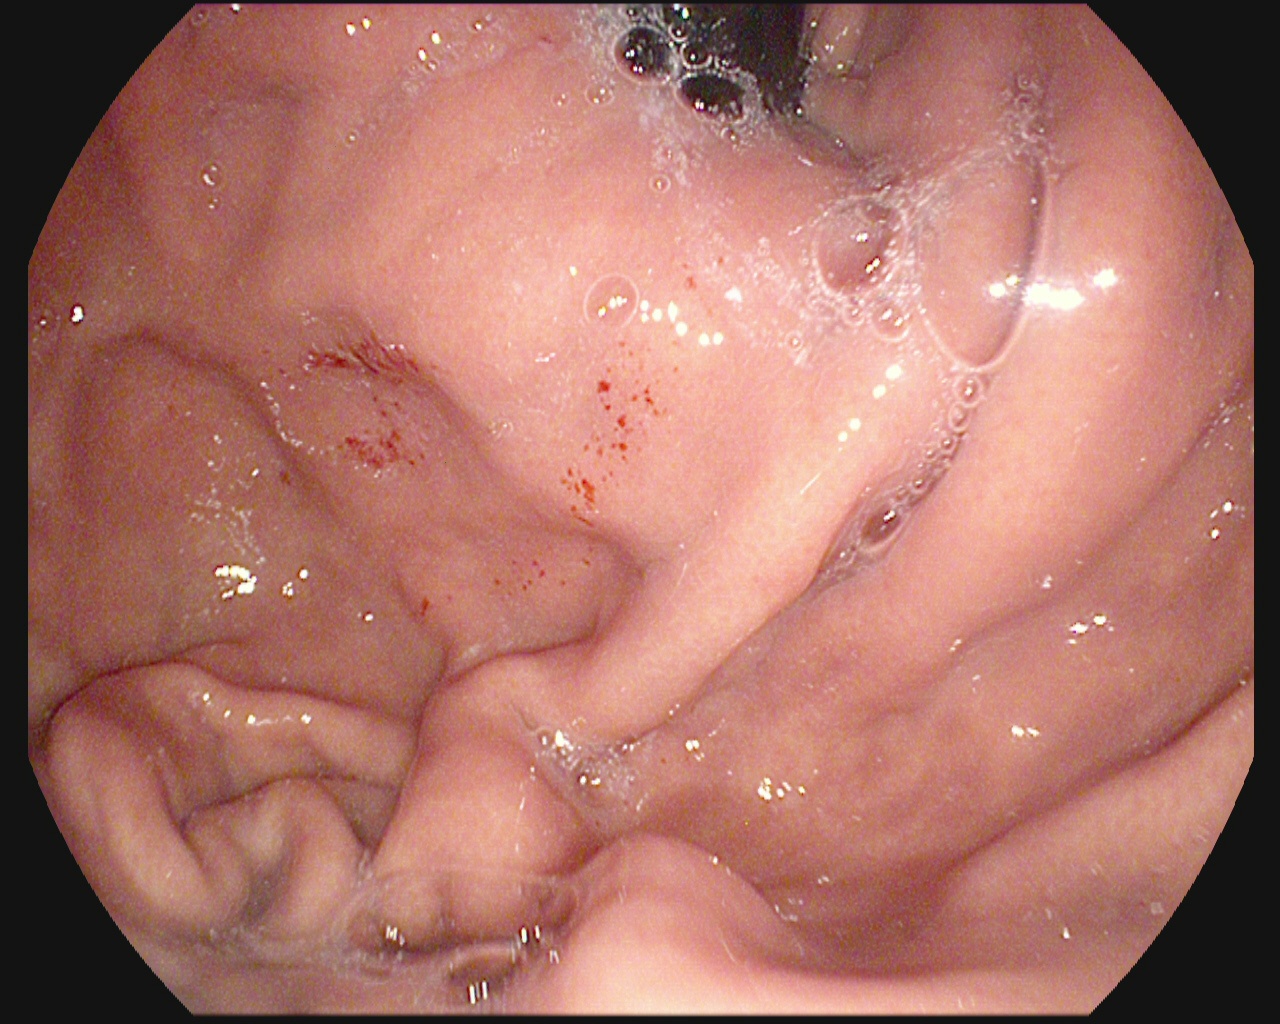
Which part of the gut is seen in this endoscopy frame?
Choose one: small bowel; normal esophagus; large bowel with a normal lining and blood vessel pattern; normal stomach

normal stomach